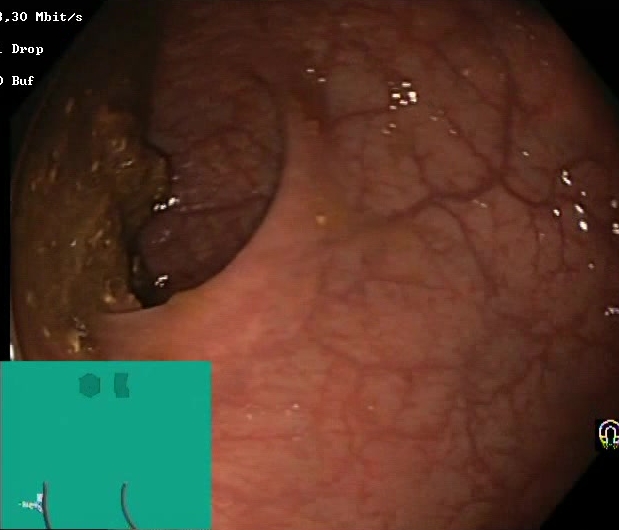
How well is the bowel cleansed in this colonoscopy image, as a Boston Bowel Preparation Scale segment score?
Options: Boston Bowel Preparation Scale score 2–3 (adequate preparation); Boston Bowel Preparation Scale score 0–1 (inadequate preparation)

Boston Bowel Preparation Scale score 0–1 (inadequate preparation)